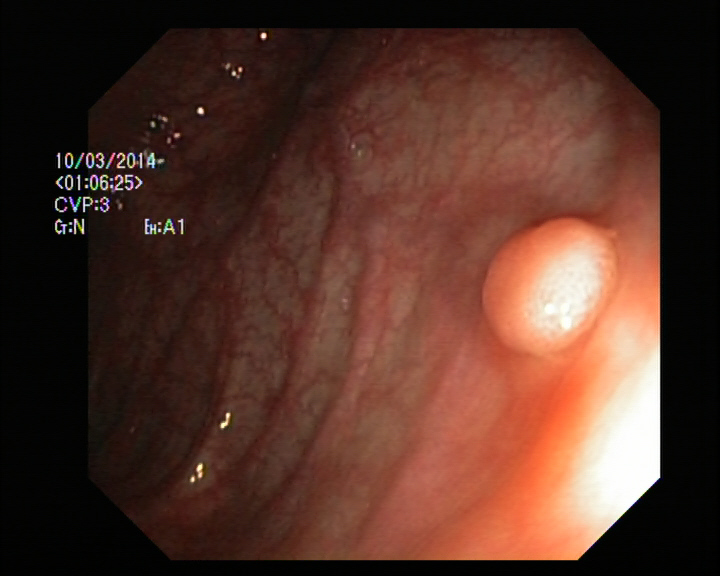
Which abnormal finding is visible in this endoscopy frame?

colon polyp